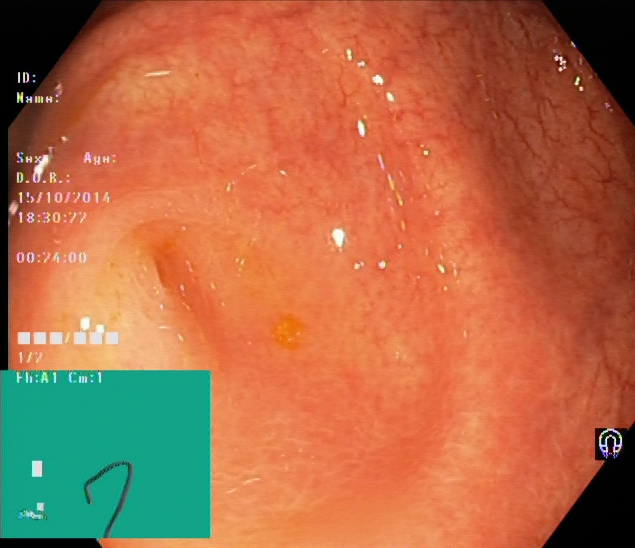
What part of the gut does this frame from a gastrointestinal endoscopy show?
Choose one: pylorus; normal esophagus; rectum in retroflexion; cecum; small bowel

cecum